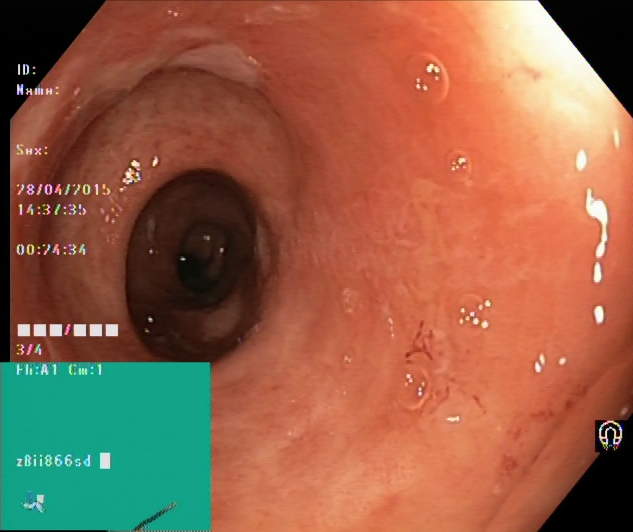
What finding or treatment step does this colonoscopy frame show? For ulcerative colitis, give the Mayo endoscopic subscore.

ulcerative colitis, Mayo endoscopic subscore 1